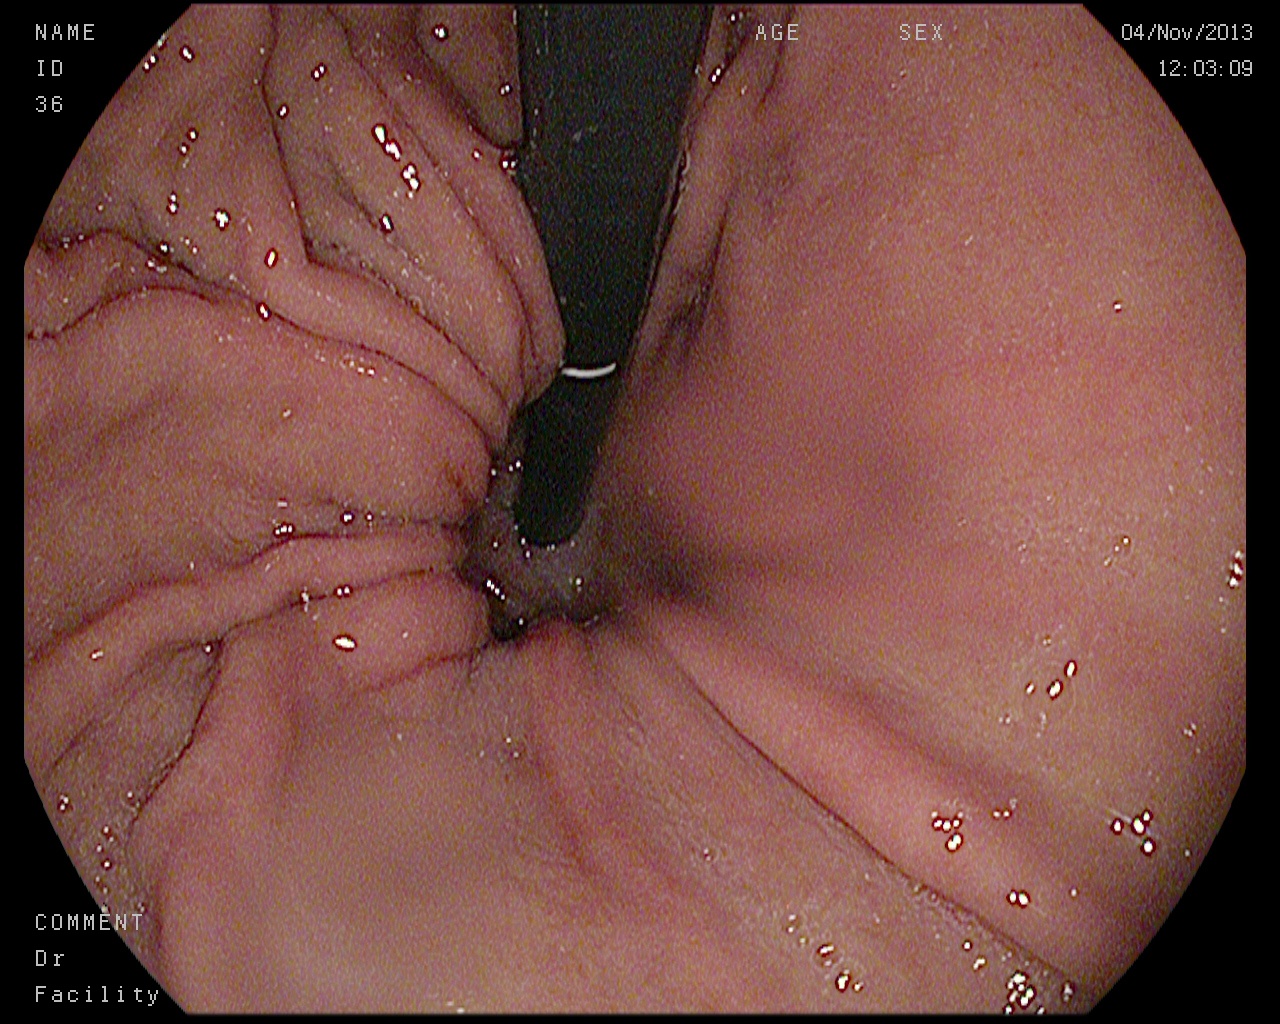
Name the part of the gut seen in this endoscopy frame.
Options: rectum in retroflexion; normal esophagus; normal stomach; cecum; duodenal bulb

normal stomach